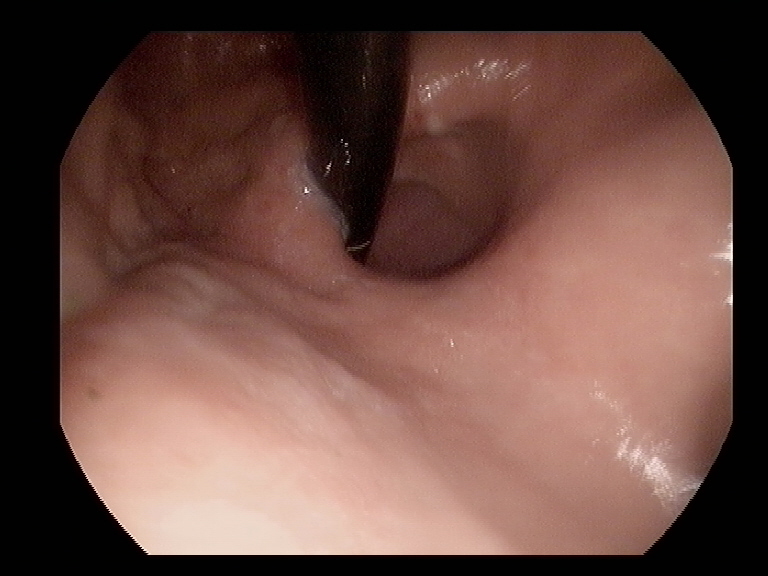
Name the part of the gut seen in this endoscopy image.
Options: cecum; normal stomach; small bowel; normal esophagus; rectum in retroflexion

normal stomach